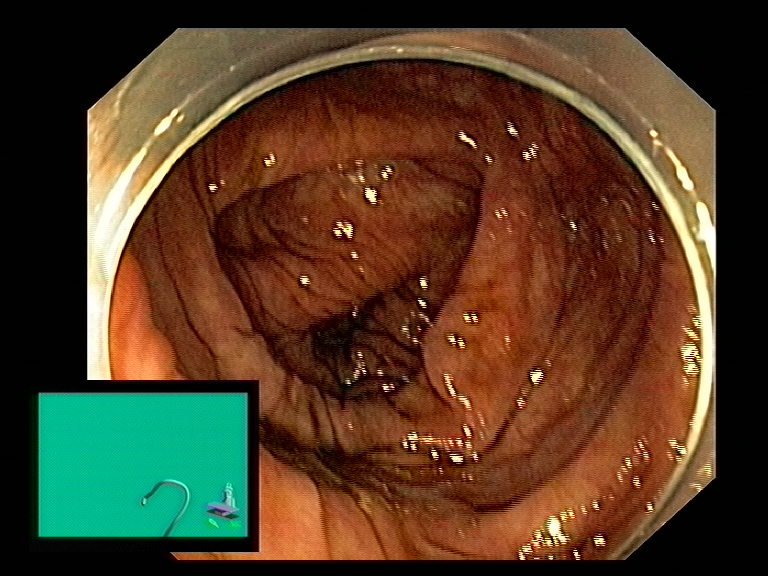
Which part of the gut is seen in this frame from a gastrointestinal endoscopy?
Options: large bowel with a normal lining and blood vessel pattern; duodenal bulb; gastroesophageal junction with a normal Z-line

large bowel with a normal lining and blood vessel pattern